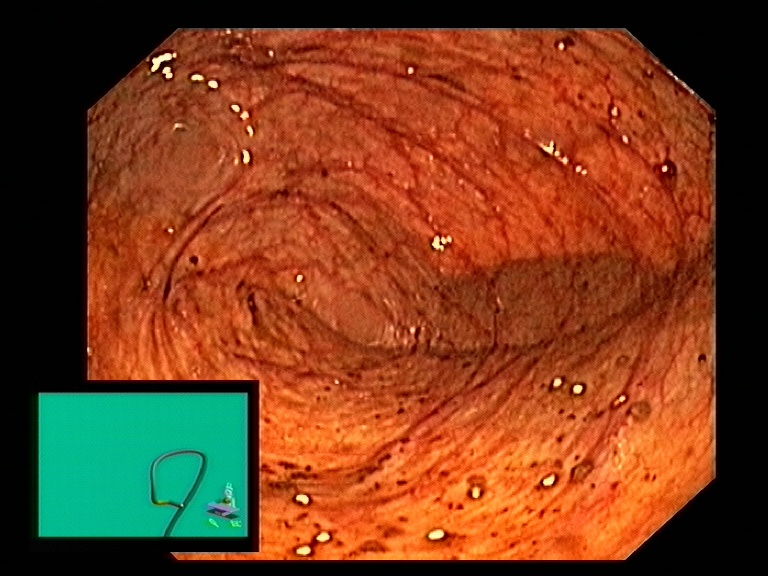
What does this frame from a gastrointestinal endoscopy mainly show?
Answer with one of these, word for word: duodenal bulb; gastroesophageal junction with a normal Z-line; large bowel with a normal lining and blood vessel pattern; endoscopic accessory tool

large bowel with a normal lining and blood vessel pattern